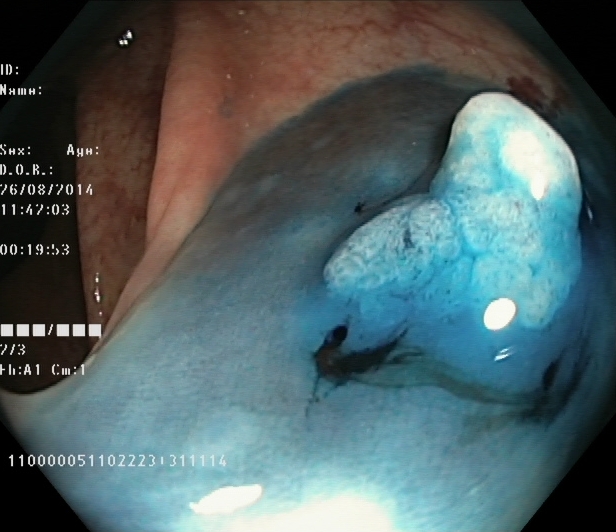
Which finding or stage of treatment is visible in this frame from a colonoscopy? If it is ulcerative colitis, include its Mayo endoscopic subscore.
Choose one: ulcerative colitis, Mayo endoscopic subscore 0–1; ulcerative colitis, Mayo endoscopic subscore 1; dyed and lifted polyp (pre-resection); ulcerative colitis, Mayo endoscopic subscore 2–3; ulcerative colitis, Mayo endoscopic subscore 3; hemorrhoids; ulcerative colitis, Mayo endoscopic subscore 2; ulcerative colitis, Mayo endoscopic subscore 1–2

dyed and lifted polyp (pre-resection)